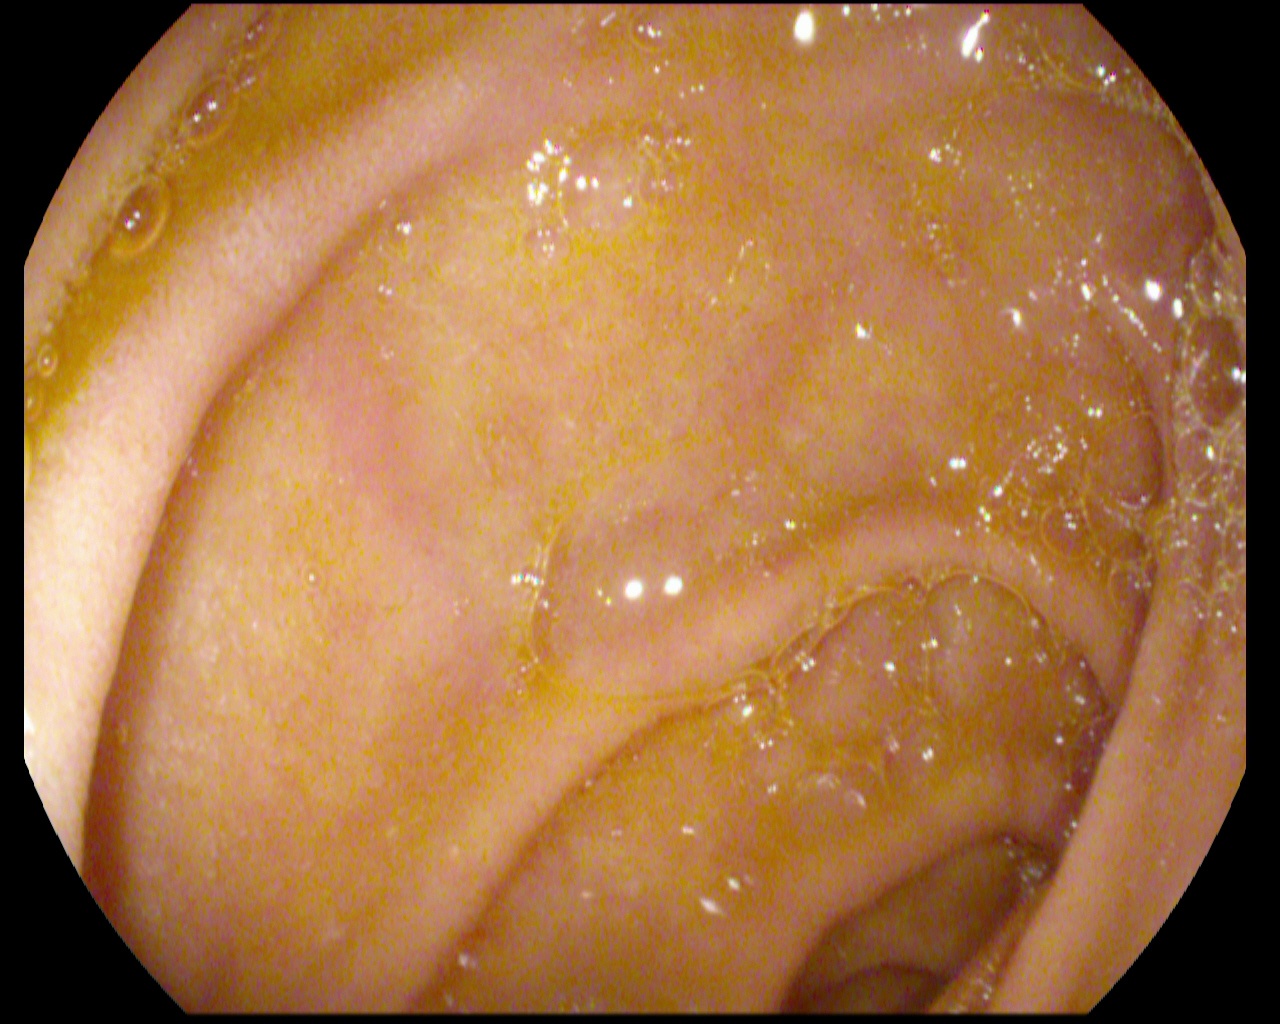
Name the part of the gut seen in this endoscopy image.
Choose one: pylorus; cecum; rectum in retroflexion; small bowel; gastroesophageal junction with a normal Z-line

small bowel